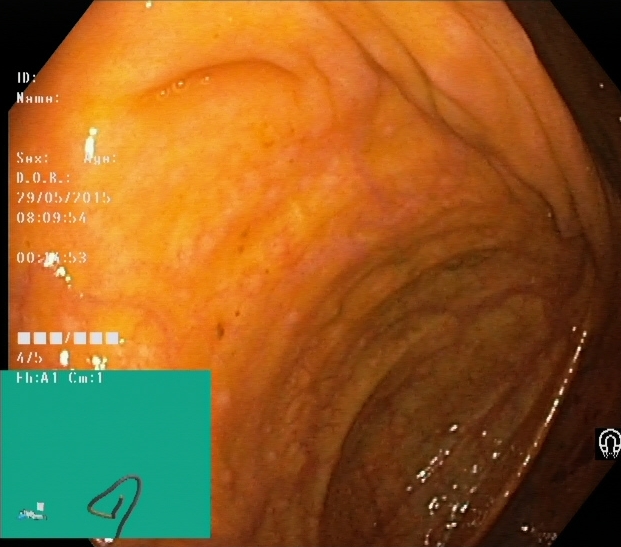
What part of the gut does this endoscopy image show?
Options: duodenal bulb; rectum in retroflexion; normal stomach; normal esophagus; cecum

cecum